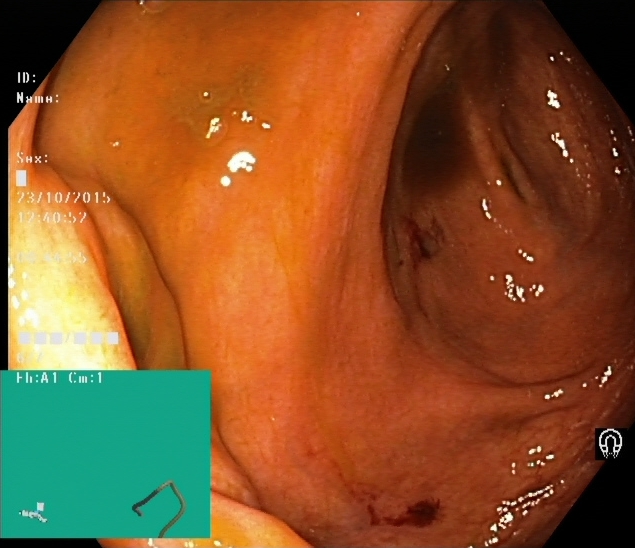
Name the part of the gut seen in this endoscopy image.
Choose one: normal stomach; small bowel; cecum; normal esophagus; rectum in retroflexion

cecum